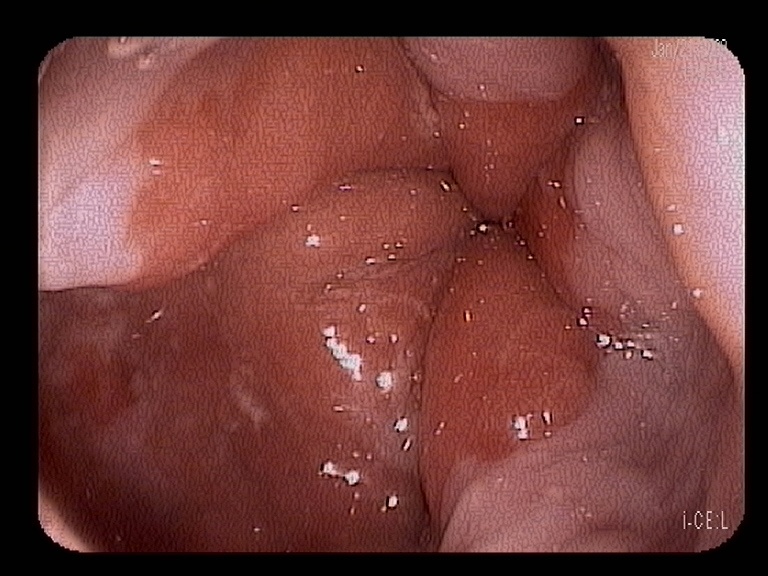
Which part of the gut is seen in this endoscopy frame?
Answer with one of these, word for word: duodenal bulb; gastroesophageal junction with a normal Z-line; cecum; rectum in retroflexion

gastroesophageal junction with a normal Z-line